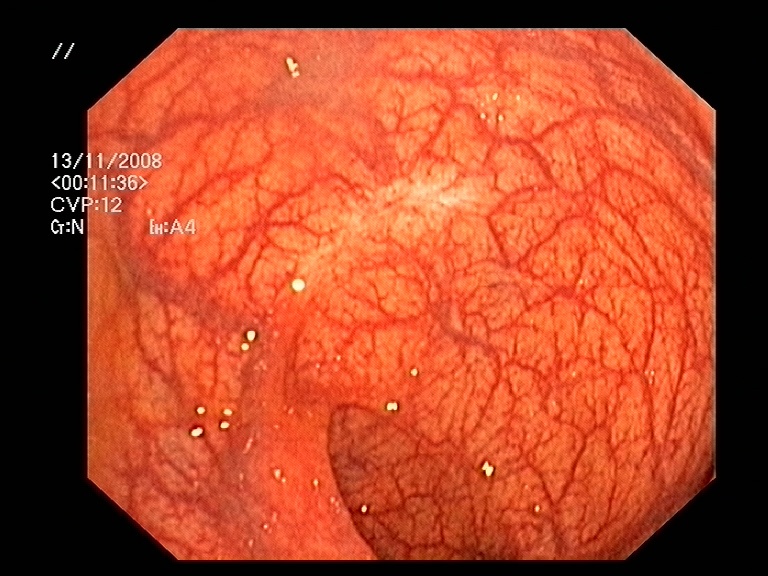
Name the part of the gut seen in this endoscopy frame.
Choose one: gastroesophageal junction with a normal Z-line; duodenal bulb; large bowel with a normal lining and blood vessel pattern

large bowel with a normal lining and blood vessel pattern